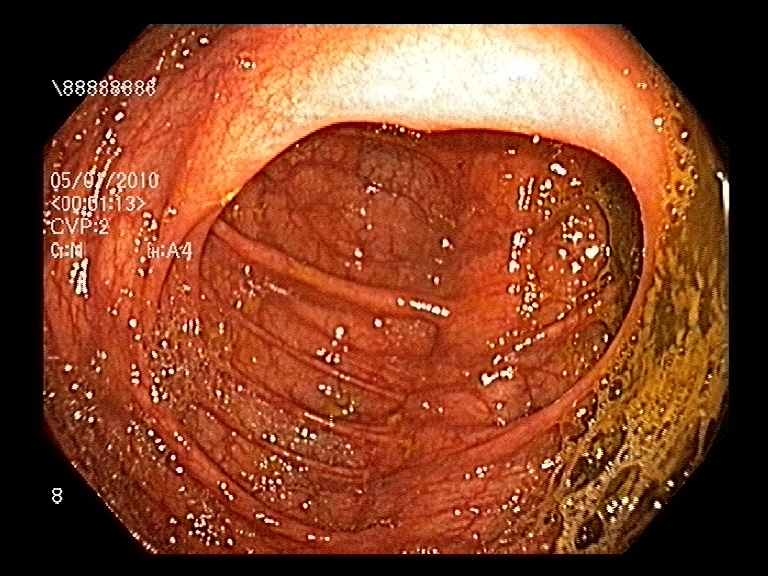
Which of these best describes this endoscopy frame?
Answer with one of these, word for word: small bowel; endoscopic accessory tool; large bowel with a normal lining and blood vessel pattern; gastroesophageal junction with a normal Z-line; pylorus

large bowel with a normal lining and blood vessel pattern